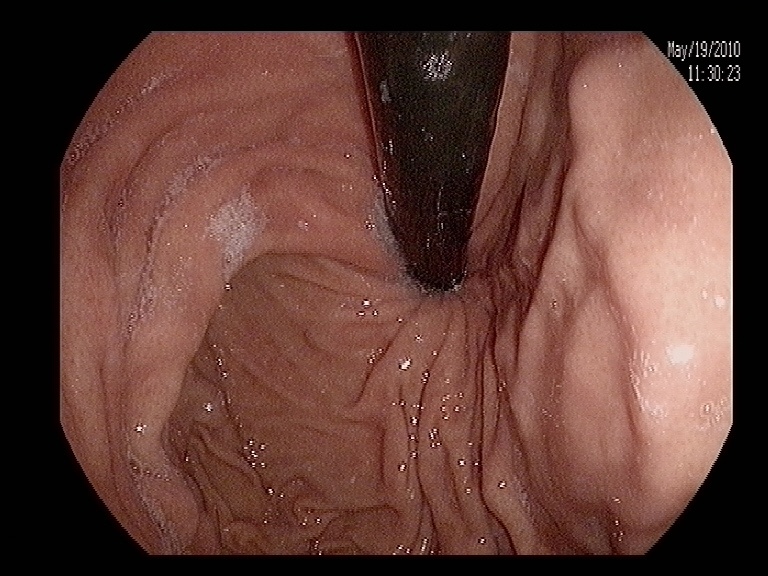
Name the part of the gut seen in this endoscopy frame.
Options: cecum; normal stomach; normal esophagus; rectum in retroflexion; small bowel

normal stomach